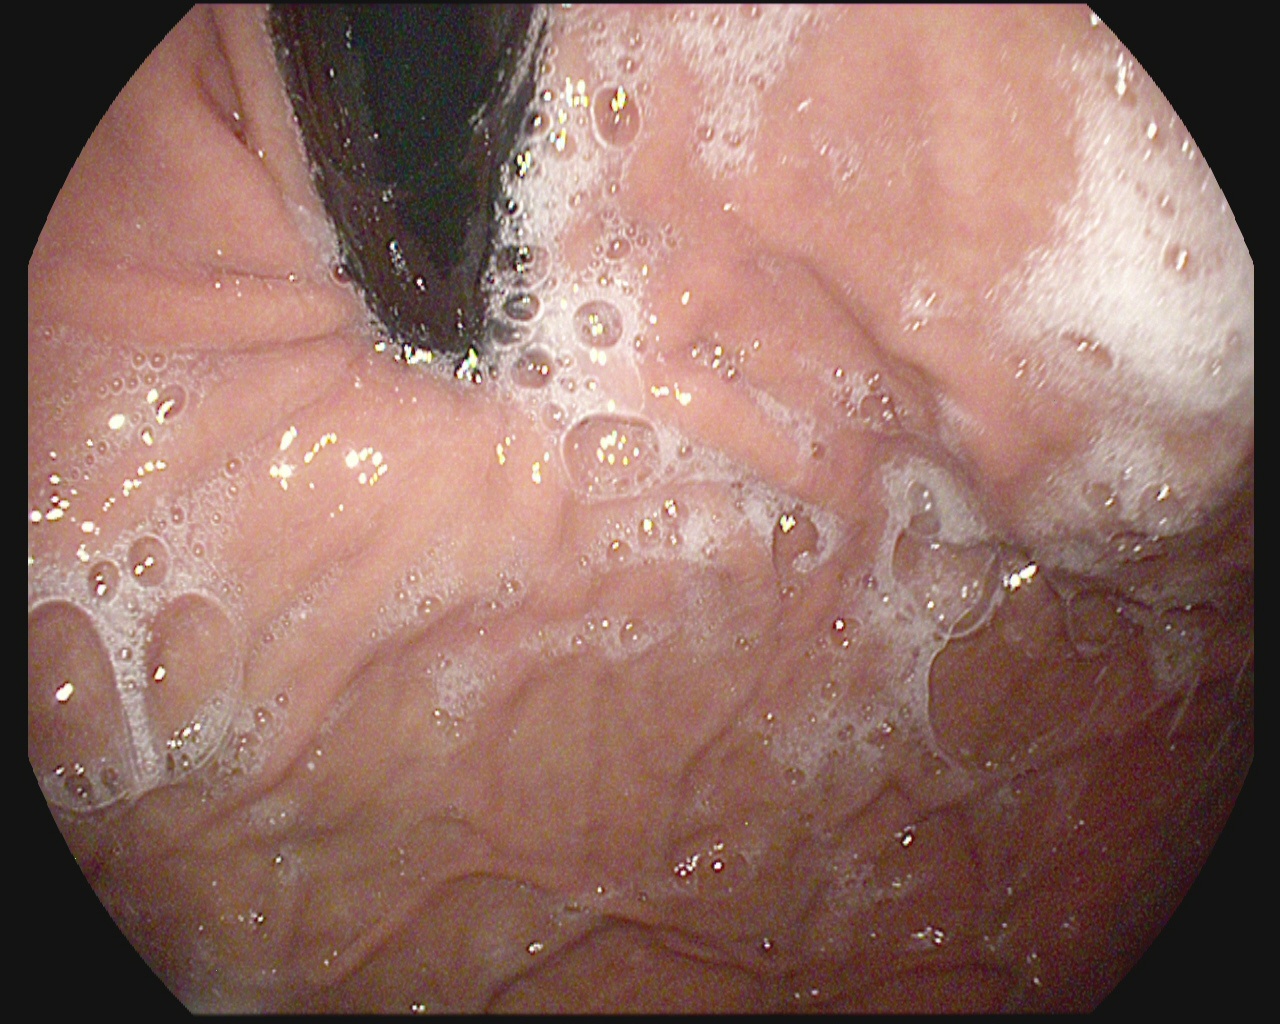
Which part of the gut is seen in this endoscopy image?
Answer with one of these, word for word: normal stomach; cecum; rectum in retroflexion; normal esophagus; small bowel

normal stomach